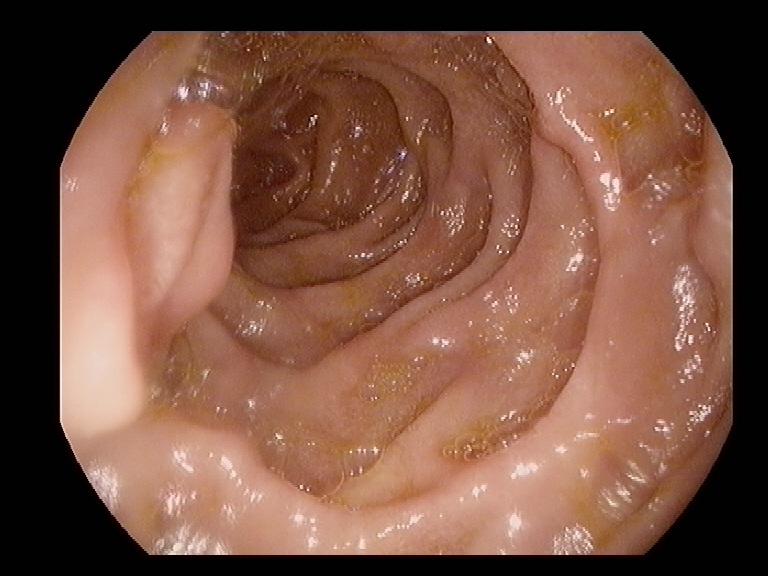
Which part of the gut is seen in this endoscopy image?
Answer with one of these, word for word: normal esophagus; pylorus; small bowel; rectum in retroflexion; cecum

small bowel